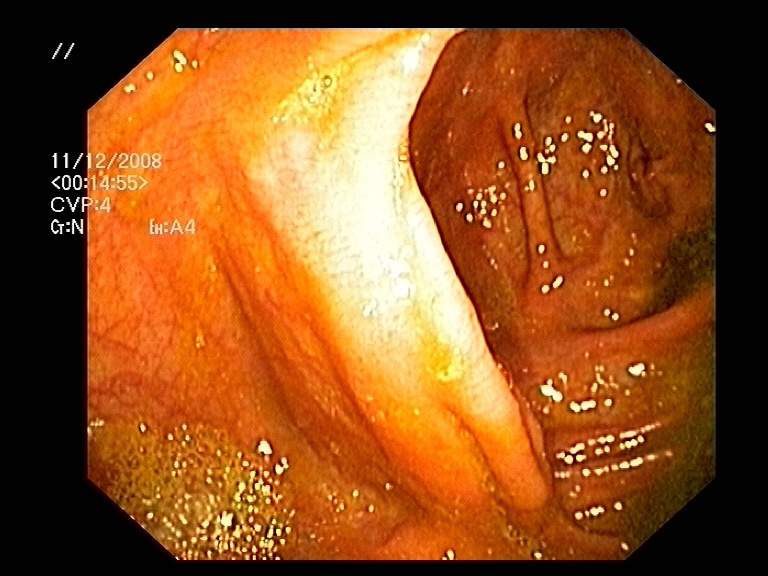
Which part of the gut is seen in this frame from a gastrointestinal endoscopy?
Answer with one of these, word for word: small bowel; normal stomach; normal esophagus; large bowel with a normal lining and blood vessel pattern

large bowel with a normal lining and blood vessel pattern